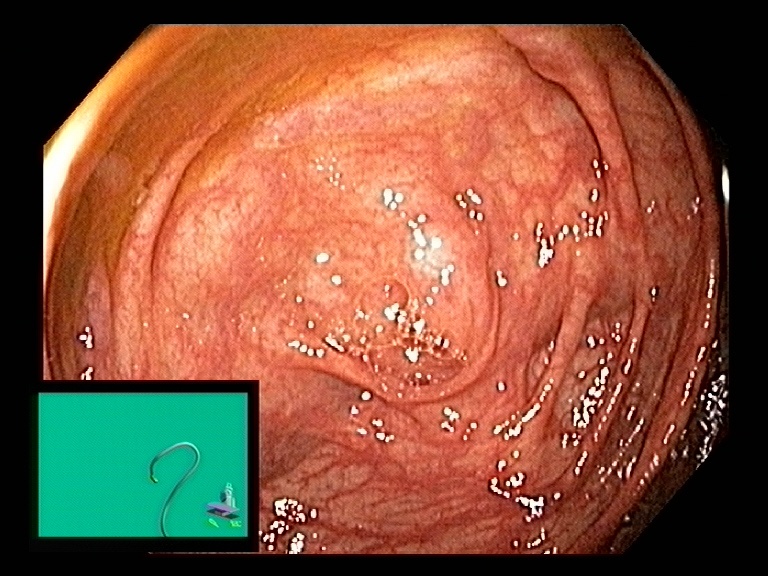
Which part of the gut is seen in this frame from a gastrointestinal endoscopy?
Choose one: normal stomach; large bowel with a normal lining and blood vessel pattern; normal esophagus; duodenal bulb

large bowel with a normal lining and blood vessel pattern